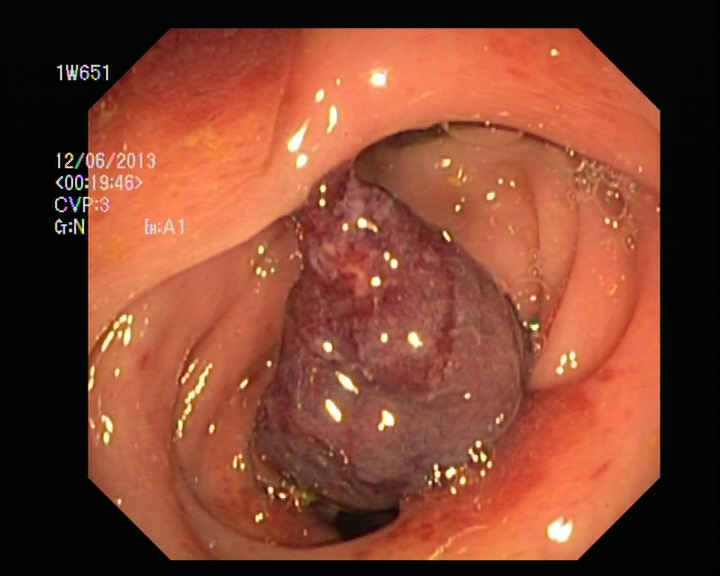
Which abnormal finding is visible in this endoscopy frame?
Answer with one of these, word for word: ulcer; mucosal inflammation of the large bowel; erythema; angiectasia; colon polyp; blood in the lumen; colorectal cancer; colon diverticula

colorectal cancer